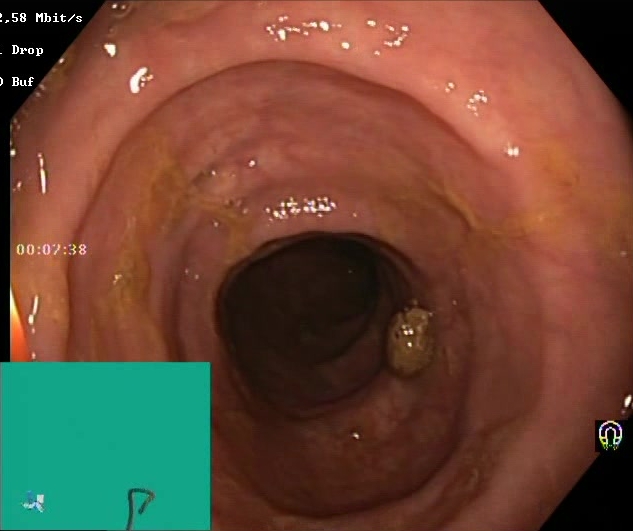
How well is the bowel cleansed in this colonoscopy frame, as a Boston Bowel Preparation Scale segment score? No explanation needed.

Boston Bowel Preparation Scale score 2–3 (adequate preparation)